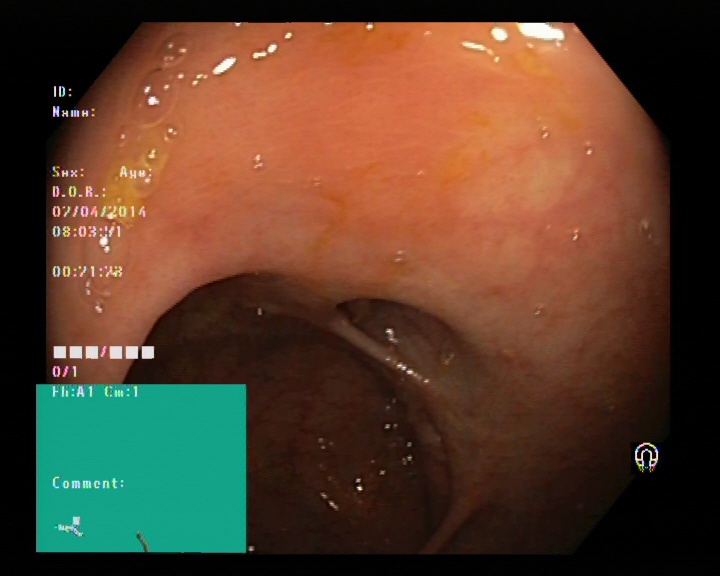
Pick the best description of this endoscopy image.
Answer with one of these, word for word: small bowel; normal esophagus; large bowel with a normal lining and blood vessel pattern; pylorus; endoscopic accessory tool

large bowel with a normal lining and blood vessel pattern